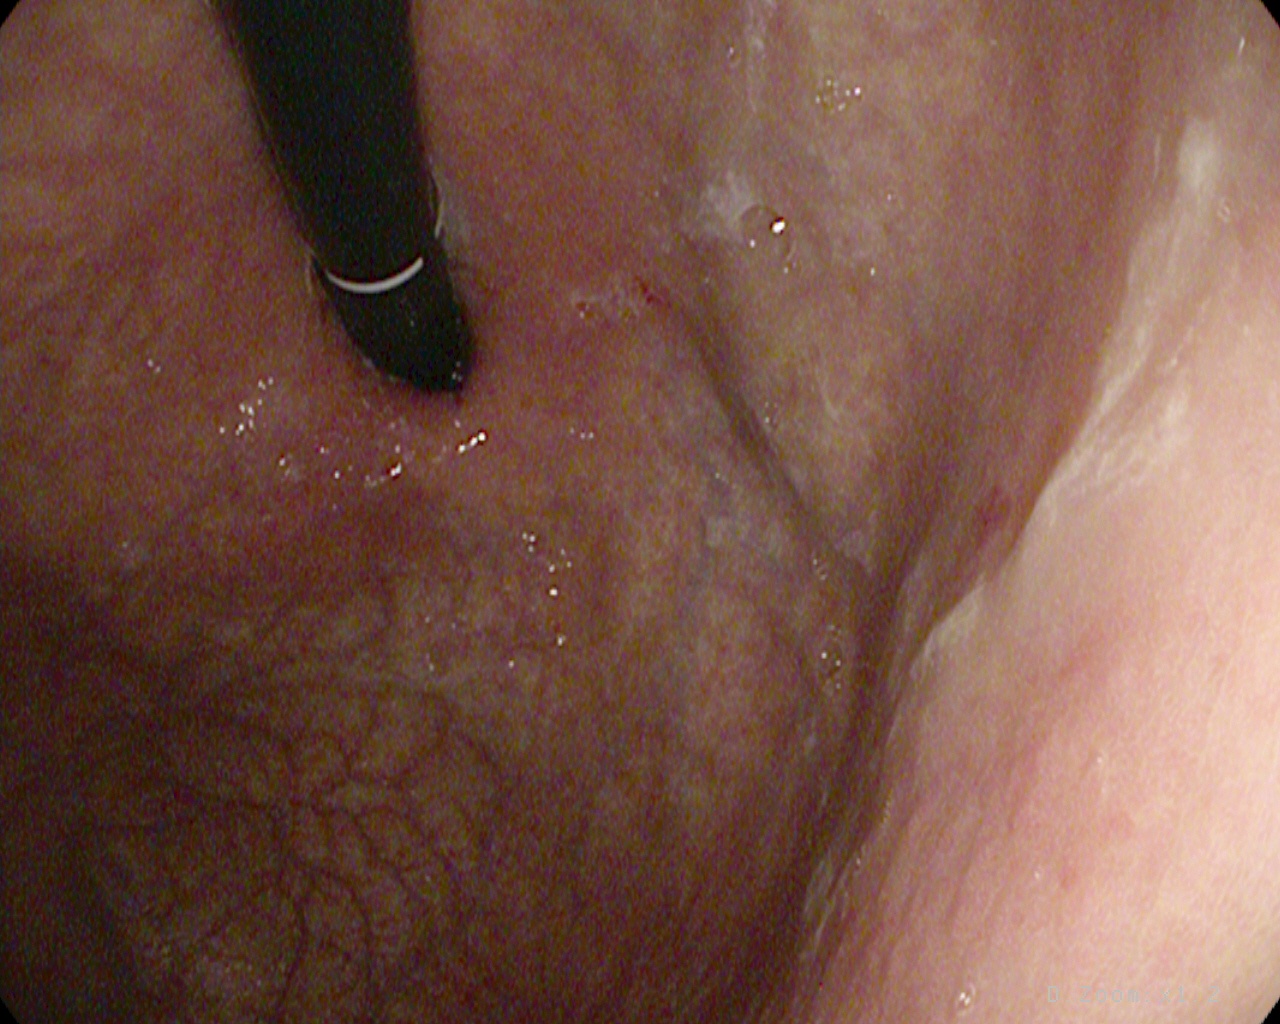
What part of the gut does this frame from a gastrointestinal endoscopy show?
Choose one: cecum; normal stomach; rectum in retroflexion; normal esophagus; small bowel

normal stomach